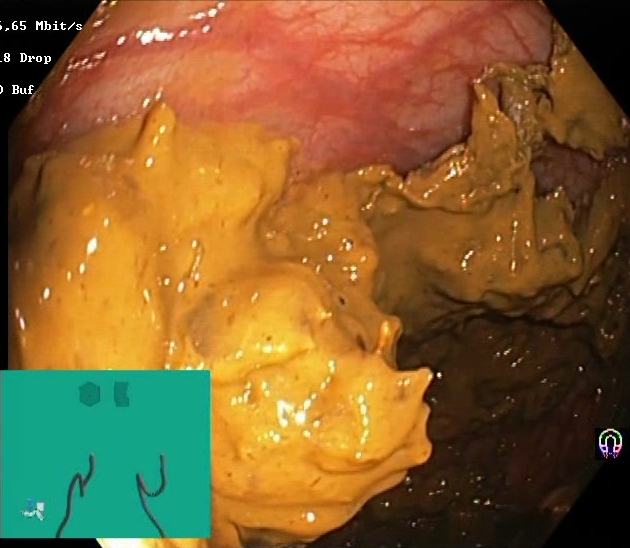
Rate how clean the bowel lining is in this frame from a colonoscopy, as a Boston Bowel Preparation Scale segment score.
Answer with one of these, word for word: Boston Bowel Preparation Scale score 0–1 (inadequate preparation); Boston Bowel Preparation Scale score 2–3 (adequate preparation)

Boston Bowel Preparation Scale score 0–1 (inadequate preparation)